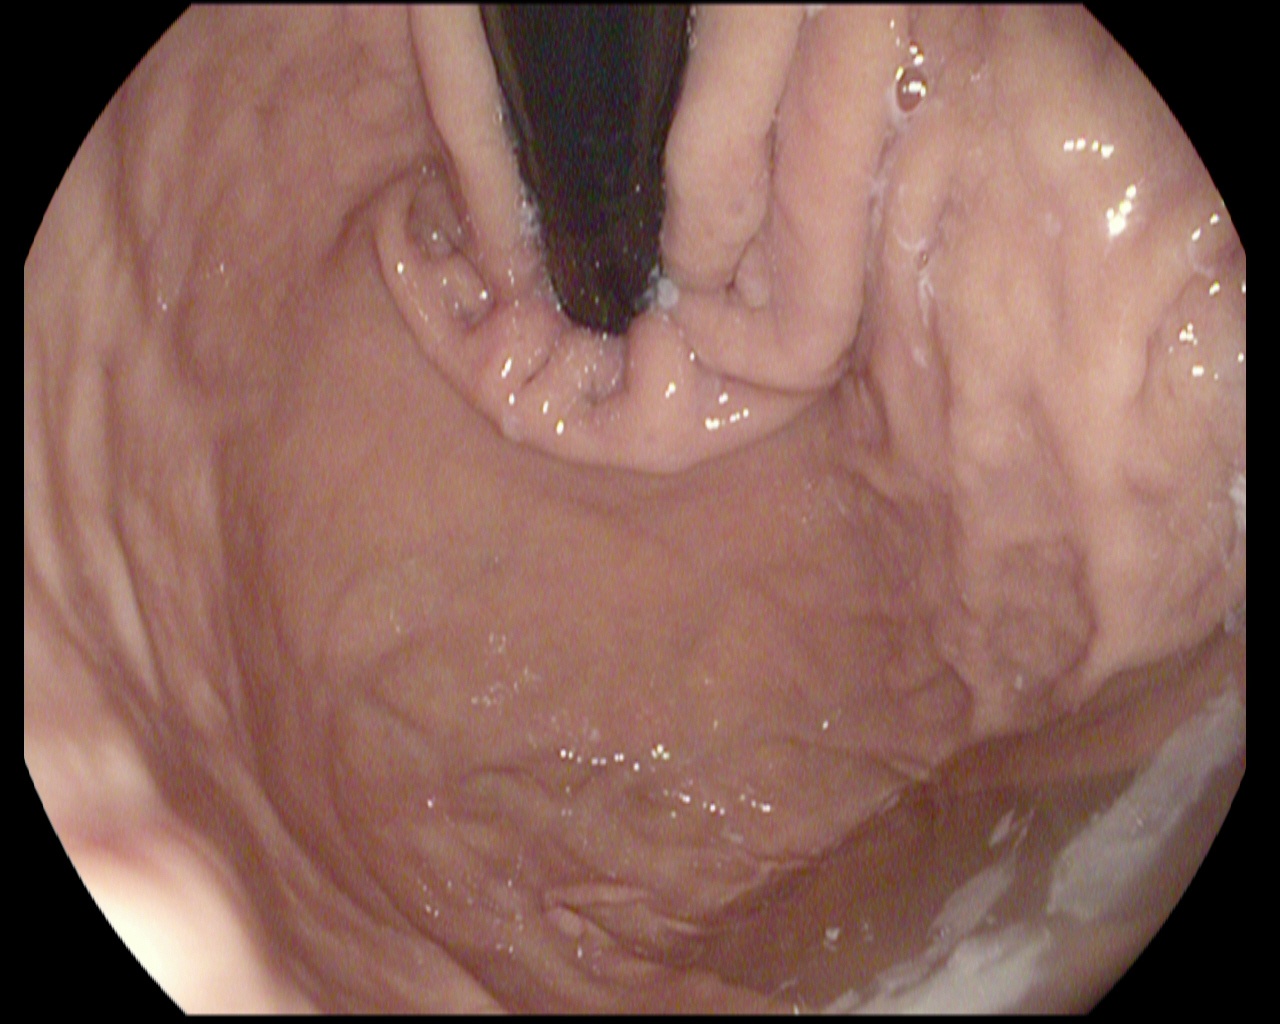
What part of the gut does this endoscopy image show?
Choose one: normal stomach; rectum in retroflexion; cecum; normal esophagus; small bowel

normal stomach